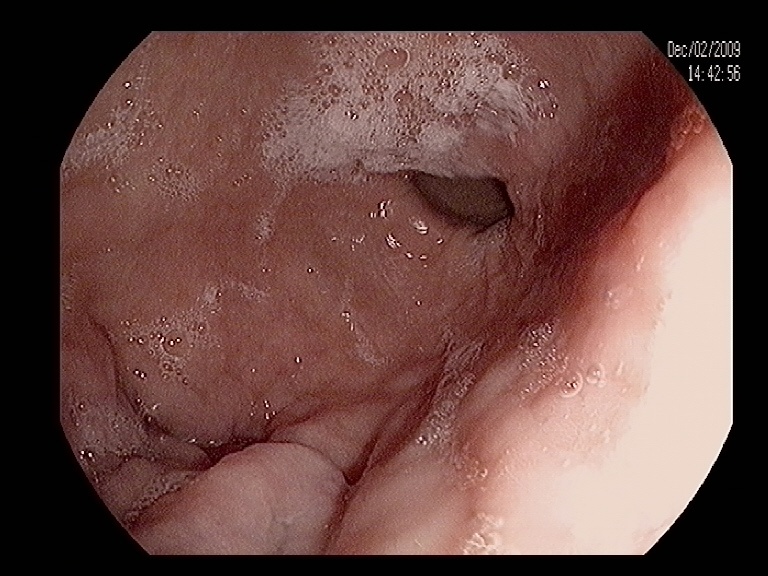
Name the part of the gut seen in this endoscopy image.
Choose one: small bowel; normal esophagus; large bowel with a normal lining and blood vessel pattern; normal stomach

normal stomach